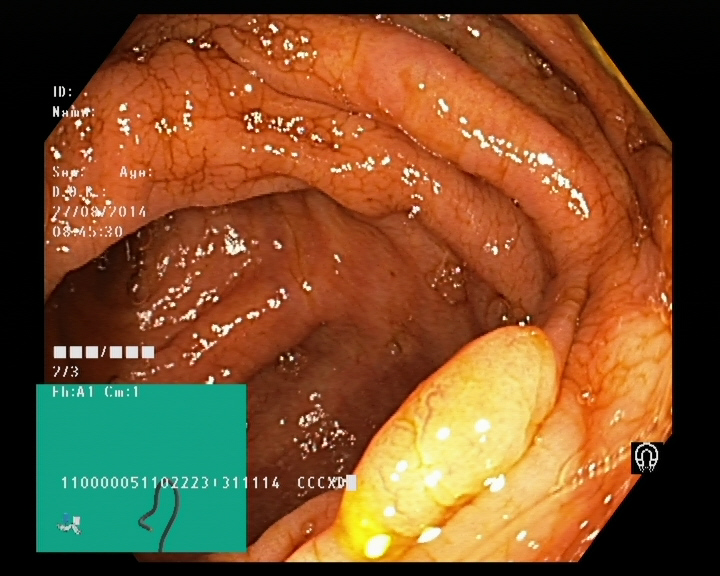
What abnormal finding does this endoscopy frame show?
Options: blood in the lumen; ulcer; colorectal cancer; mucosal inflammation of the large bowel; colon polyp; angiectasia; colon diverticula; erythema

colon polyp